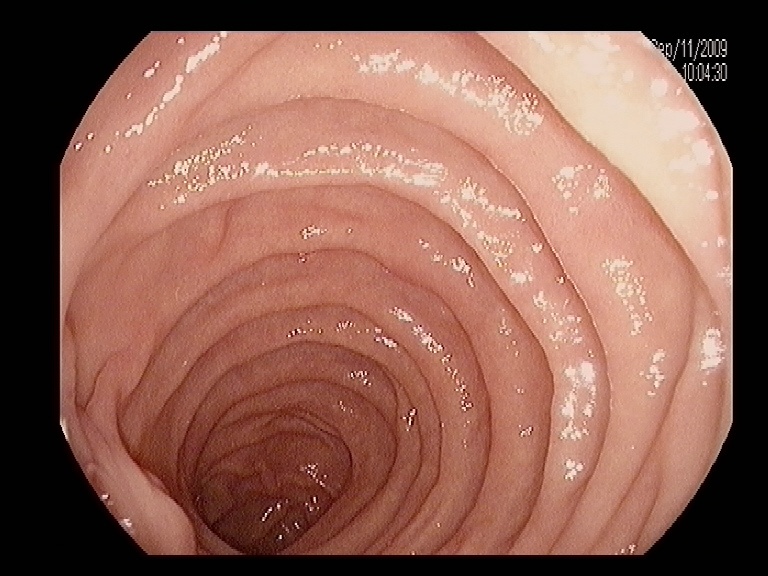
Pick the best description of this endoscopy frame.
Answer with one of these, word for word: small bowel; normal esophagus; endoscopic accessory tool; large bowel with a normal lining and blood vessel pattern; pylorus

small bowel